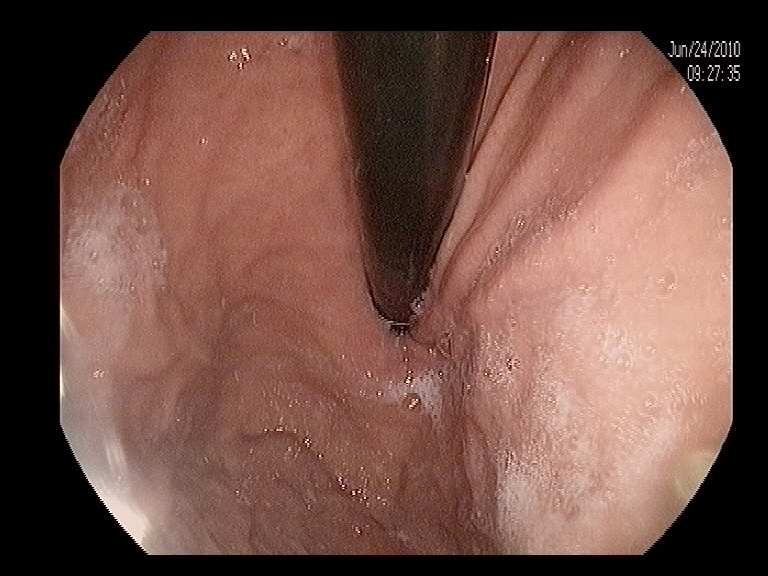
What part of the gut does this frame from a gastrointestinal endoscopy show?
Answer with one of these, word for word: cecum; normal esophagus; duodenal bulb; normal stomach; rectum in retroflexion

normal stomach